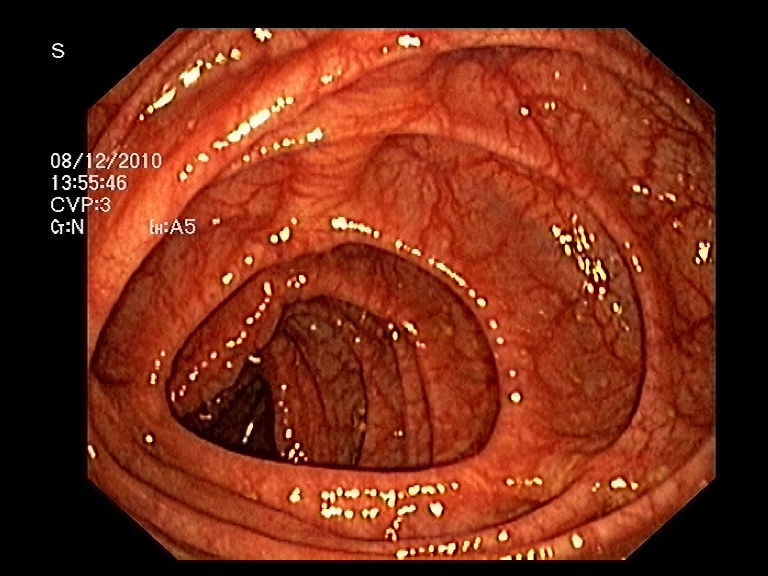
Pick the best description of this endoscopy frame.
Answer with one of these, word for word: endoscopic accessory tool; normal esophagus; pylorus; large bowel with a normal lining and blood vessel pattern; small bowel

large bowel with a normal lining and blood vessel pattern